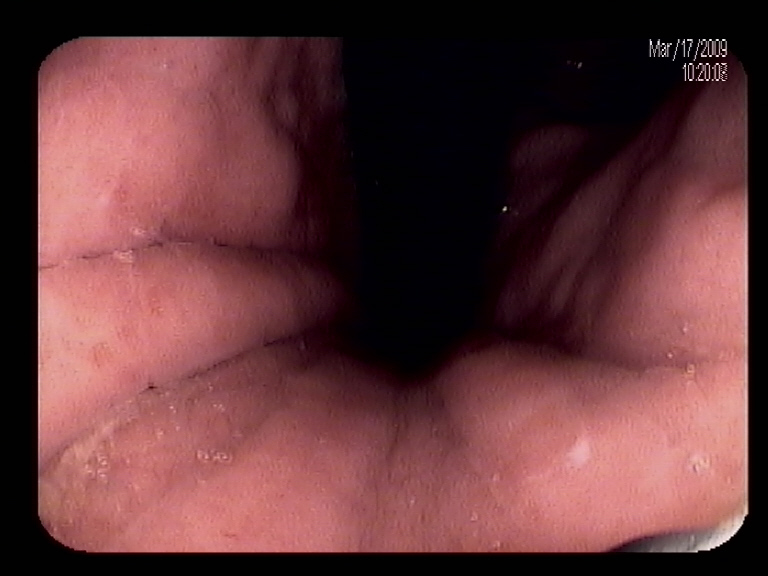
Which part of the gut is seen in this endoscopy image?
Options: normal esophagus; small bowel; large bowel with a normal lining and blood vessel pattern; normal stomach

normal stomach